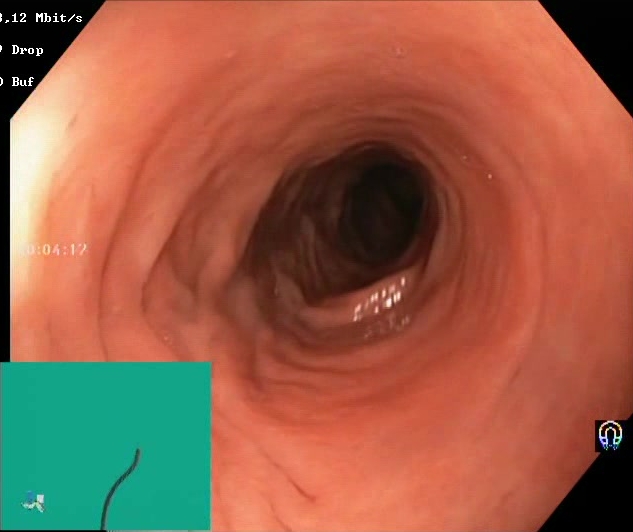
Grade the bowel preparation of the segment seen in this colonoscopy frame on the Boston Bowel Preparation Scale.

Boston Bowel Preparation Scale score 2–3 (adequate preparation)